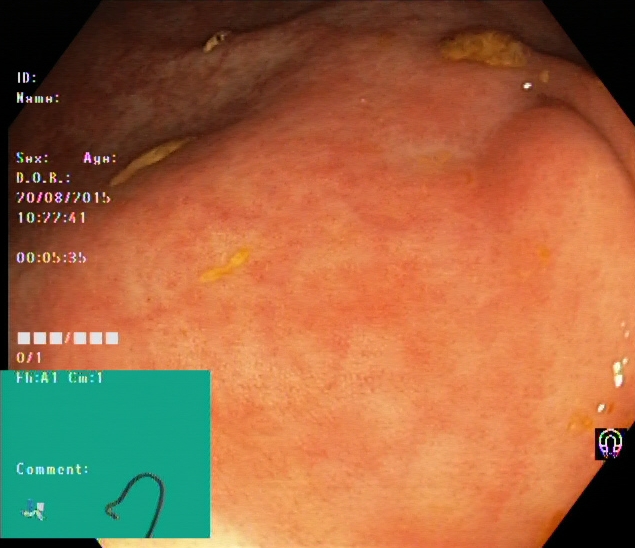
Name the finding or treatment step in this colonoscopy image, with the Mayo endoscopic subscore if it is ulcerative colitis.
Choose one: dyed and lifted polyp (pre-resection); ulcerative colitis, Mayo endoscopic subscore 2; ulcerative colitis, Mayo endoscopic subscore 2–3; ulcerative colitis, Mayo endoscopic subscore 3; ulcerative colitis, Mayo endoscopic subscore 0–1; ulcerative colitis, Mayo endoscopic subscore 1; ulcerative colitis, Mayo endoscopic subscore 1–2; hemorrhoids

ulcerative colitis, Mayo endoscopic subscore 1